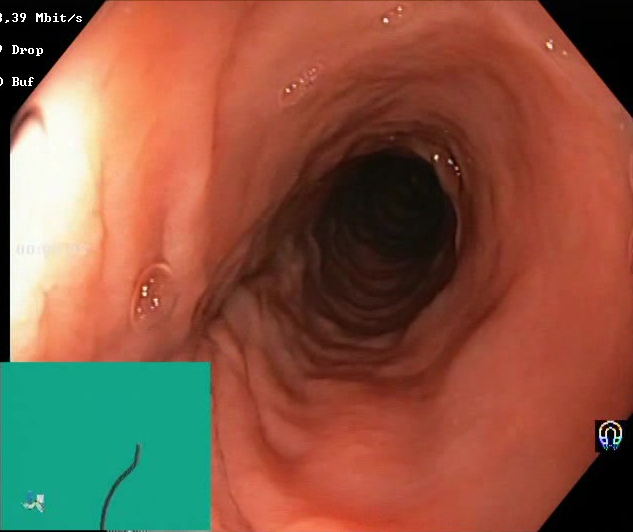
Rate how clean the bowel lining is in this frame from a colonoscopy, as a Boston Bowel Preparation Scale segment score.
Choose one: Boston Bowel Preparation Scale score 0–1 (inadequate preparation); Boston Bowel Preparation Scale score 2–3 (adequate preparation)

Boston Bowel Preparation Scale score 2–3 (adequate preparation)